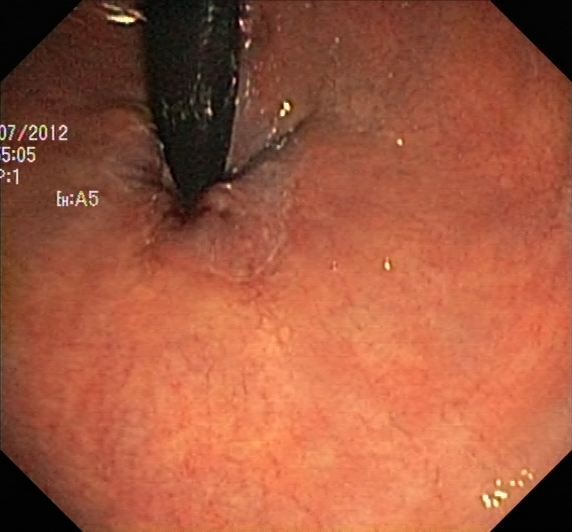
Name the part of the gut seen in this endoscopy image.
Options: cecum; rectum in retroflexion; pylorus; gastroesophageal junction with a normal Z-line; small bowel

rectum in retroflexion